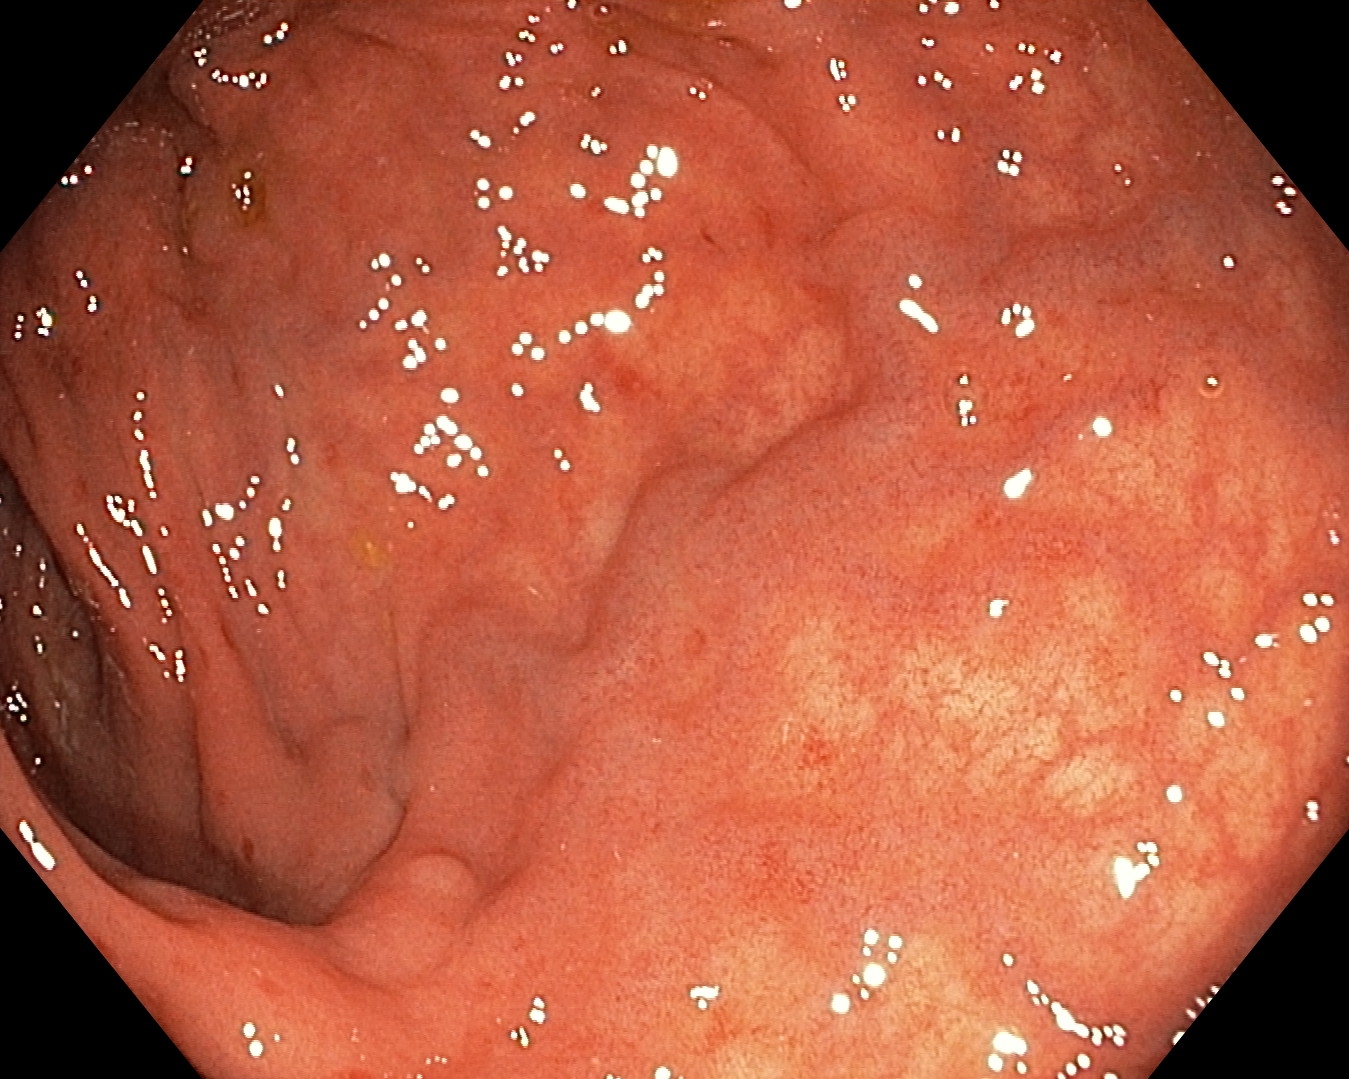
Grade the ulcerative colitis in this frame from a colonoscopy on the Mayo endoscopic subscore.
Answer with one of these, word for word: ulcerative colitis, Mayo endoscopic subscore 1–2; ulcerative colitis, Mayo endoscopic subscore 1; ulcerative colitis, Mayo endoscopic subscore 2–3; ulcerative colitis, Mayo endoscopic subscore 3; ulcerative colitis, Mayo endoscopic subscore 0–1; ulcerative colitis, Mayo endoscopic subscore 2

ulcerative colitis, Mayo endoscopic subscore 1